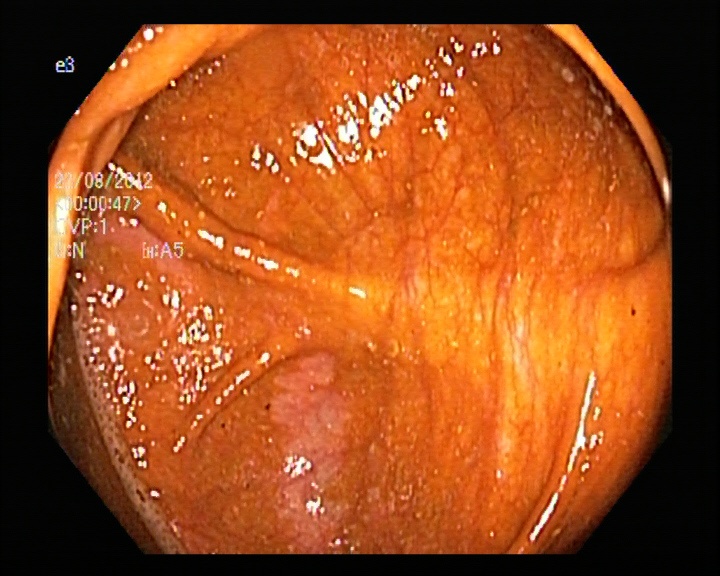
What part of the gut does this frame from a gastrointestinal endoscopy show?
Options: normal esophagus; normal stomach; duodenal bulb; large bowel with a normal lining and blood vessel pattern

large bowel with a normal lining and blood vessel pattern